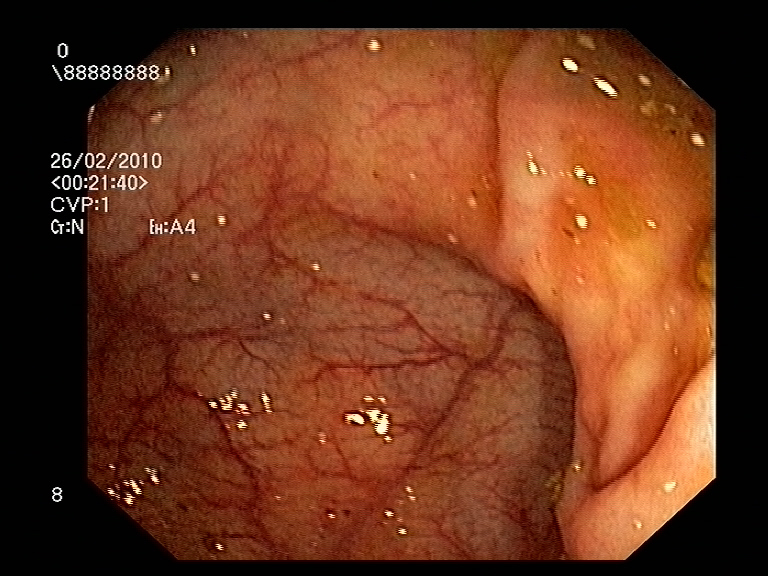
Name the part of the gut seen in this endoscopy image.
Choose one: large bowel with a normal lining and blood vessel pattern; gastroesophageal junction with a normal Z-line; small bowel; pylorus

large bowel with a normal lining and blood vessel pattern